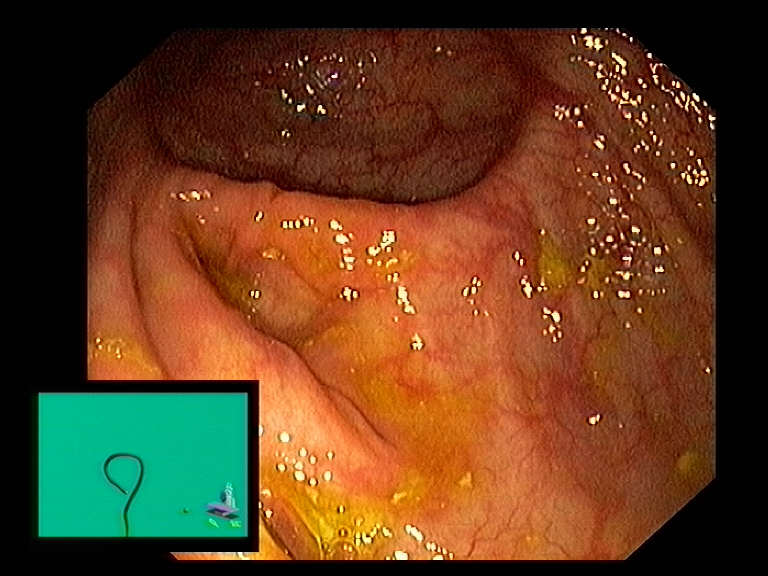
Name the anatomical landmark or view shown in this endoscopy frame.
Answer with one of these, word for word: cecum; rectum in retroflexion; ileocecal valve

cecum